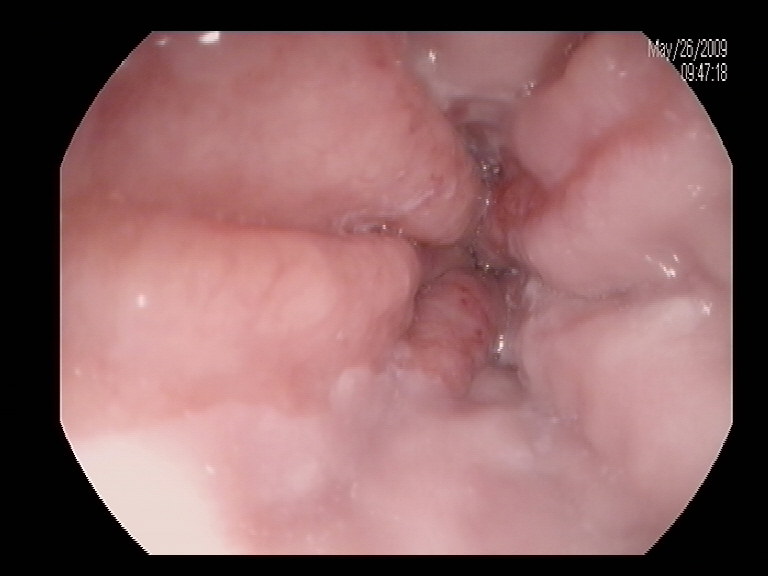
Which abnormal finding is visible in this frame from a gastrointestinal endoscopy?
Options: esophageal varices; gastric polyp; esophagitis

esophagitis